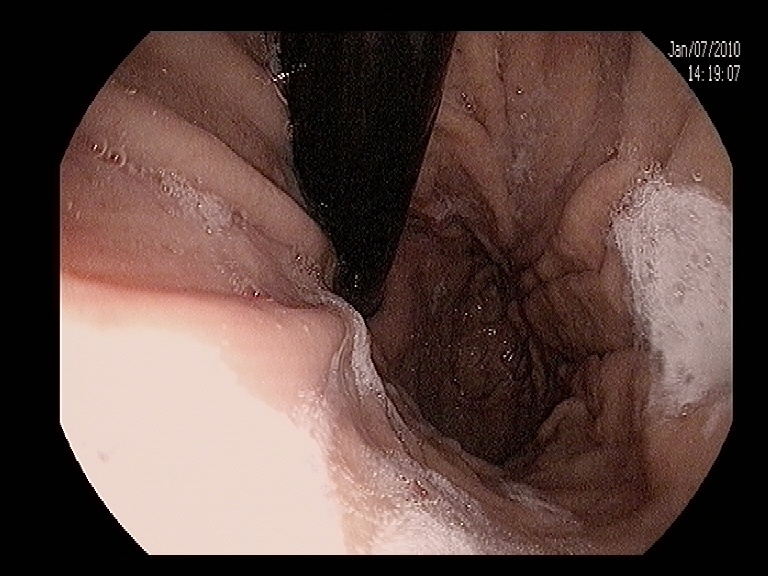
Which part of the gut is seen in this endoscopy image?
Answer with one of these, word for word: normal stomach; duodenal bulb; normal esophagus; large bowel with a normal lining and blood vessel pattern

normal stomach